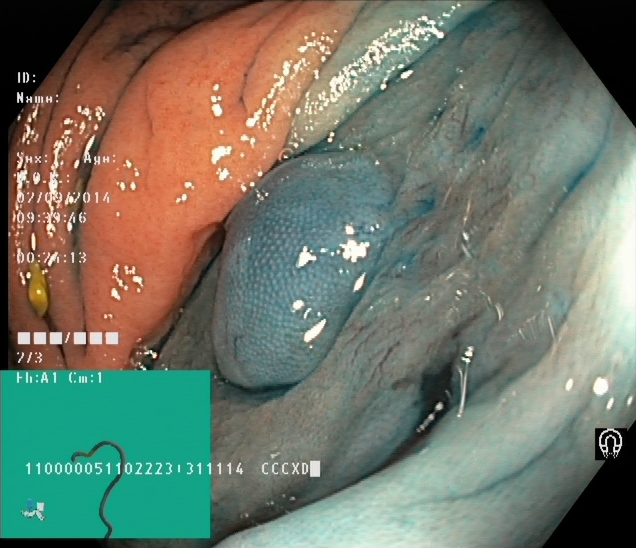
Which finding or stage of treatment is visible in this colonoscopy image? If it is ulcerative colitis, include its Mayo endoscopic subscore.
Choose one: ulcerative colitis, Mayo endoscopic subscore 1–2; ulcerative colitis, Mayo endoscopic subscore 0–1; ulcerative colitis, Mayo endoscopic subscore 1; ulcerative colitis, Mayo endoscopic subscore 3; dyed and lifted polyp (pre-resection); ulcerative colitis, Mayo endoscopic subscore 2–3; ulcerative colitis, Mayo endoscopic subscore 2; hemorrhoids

dyed and lifted polyp (pre-resection)